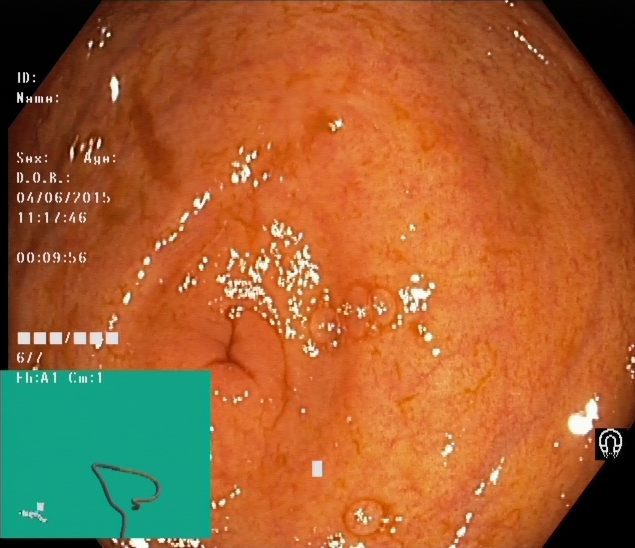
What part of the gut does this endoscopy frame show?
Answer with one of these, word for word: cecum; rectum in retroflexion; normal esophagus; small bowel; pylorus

cecum